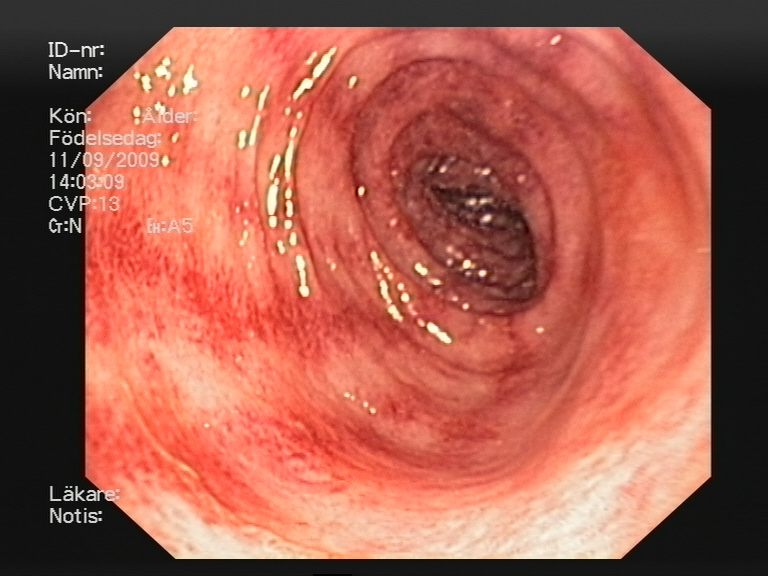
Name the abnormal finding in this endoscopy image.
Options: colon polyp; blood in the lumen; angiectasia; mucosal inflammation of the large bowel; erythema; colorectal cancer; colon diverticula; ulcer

mucosal inflammation of the large bowel